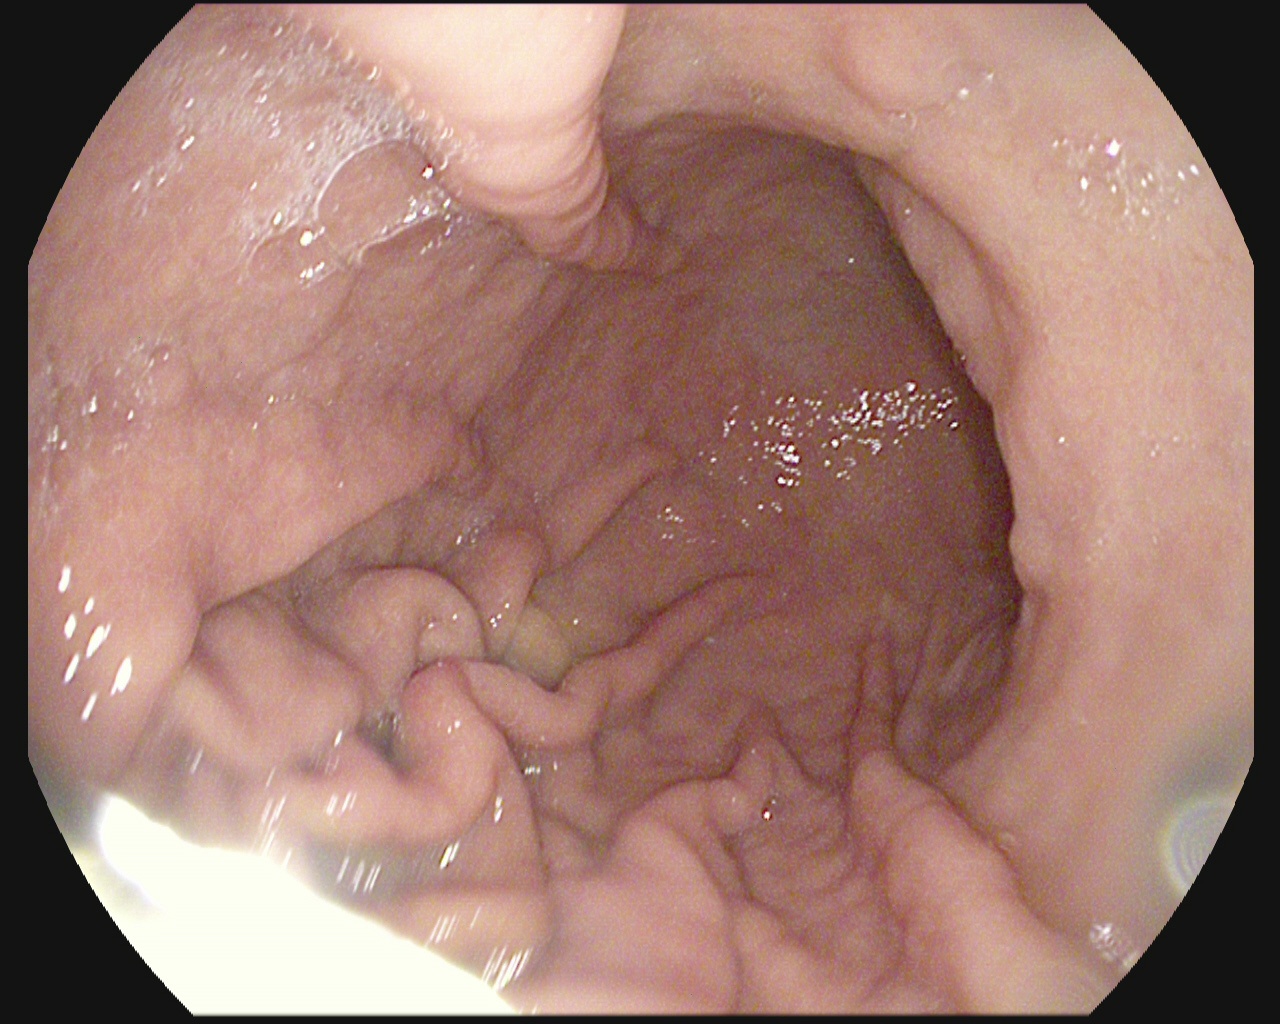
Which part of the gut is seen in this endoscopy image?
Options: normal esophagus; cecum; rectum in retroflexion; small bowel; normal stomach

normal stomach